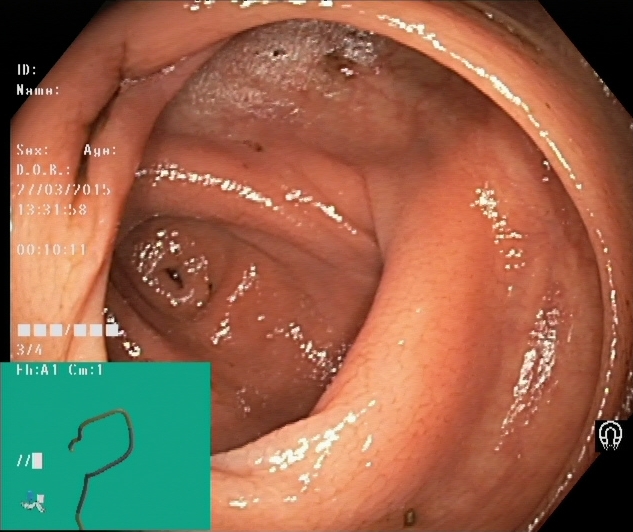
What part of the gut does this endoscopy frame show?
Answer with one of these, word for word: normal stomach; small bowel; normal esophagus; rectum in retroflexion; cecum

cecum